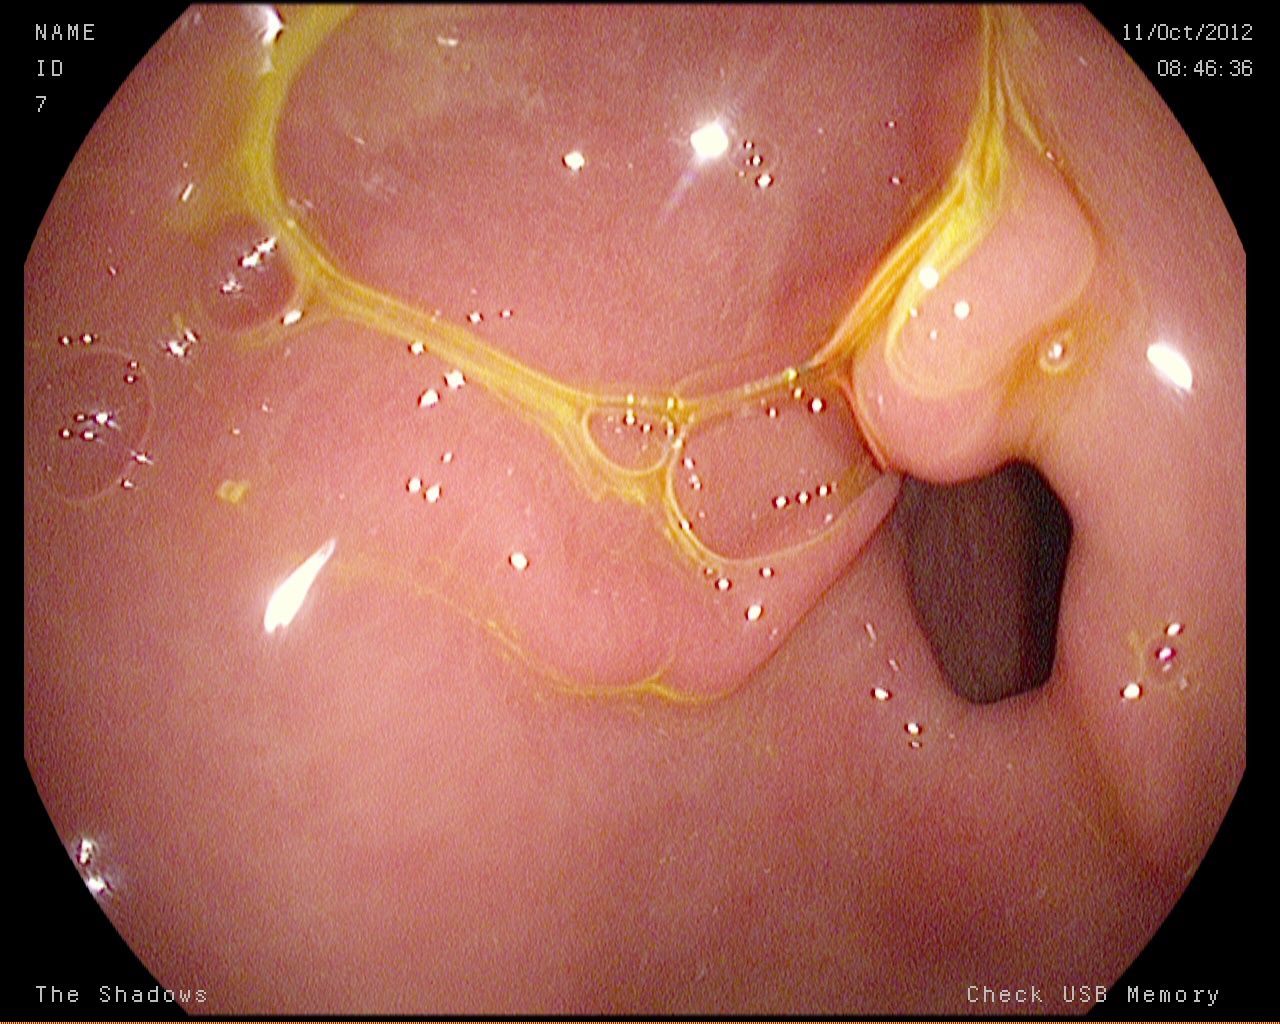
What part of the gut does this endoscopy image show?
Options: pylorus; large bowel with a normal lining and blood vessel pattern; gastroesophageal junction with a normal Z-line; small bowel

pylorus